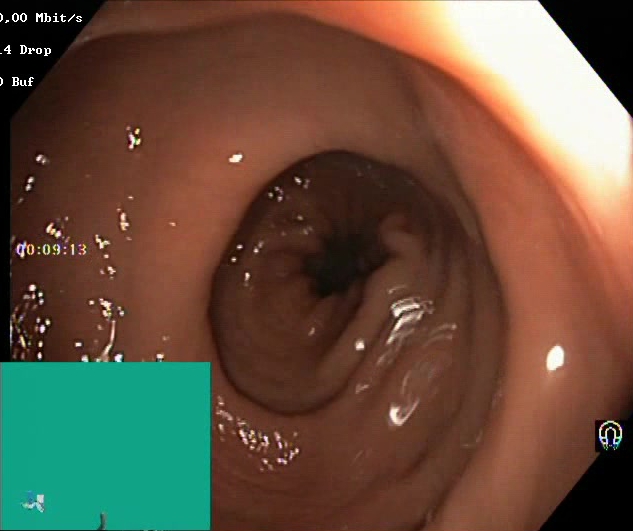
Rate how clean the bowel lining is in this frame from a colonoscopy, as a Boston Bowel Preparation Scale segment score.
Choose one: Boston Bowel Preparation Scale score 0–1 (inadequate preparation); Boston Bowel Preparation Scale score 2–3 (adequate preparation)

Boston Bowel Preparation Scale score 2–3 (adequate preparation)